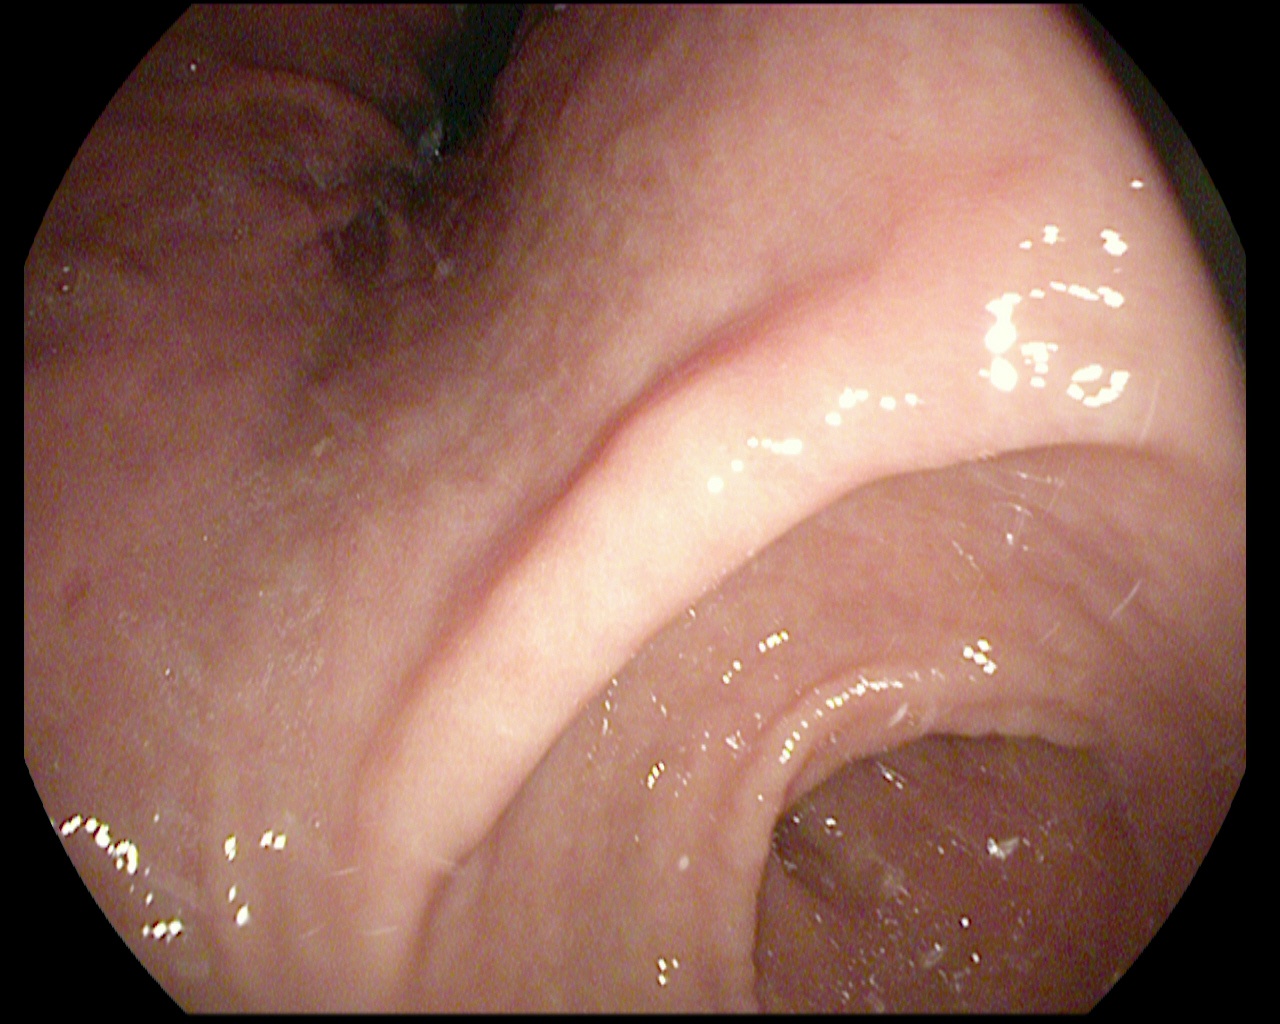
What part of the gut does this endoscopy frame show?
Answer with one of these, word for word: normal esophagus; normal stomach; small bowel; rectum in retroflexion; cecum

normal stomach